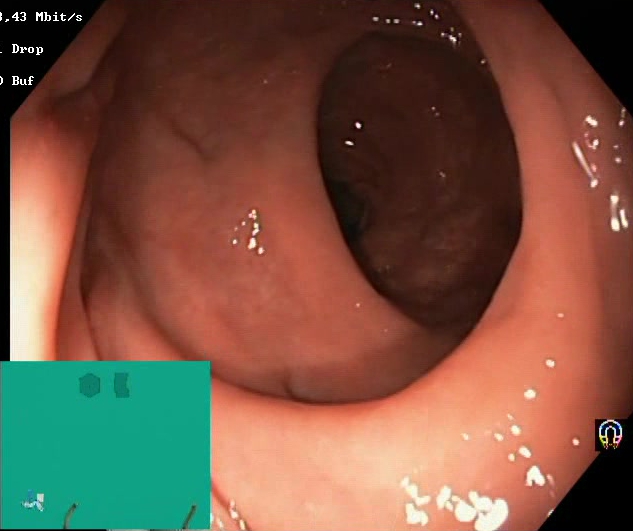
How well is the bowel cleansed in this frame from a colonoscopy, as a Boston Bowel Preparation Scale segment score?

Boston Bowel Preparation Scale score 2–3 (adequate preparation)